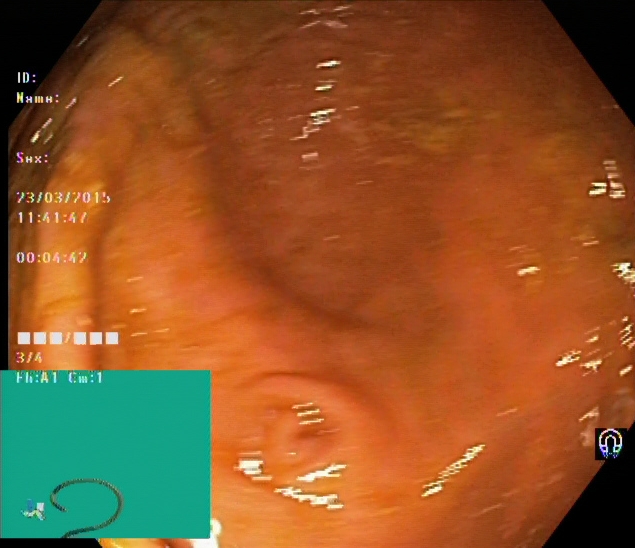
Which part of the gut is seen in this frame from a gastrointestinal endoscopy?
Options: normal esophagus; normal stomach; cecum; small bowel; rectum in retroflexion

cecum